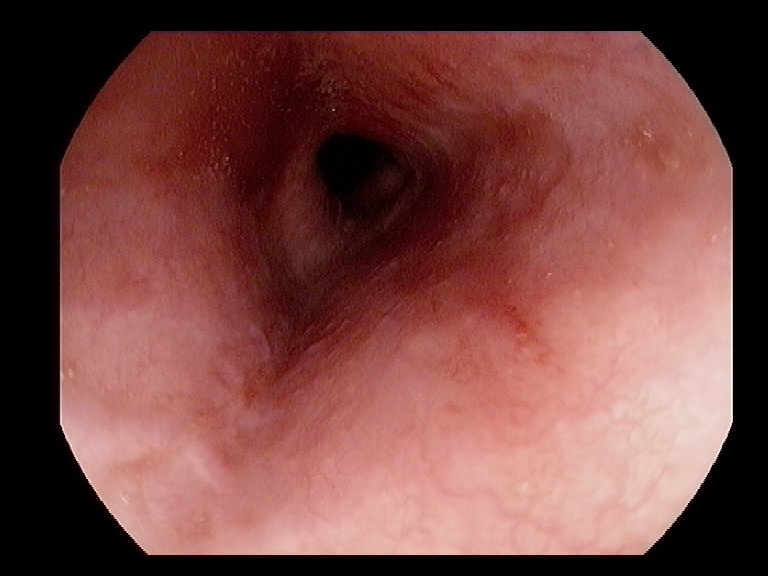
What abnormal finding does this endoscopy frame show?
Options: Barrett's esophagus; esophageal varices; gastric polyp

Barrett's esophagus